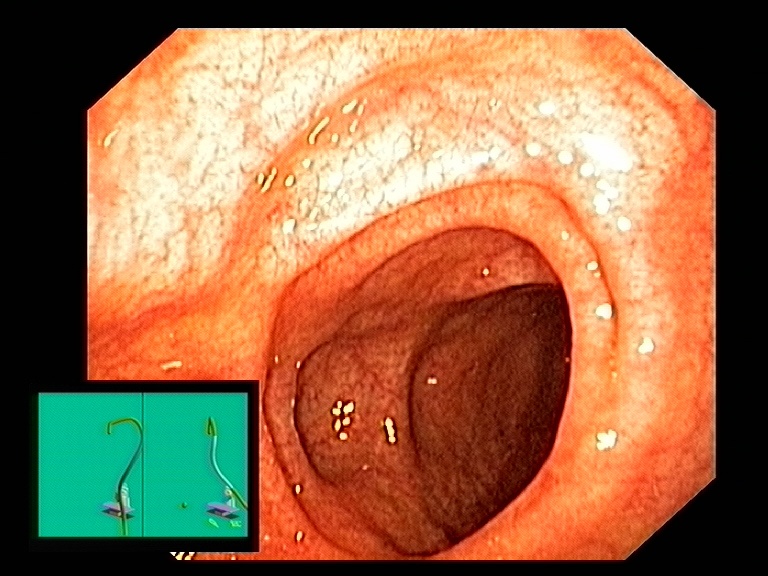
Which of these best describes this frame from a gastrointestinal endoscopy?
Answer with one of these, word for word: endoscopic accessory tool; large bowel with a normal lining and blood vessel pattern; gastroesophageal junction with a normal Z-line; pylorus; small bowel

large bowel with a normal lining and blood vessel pattern